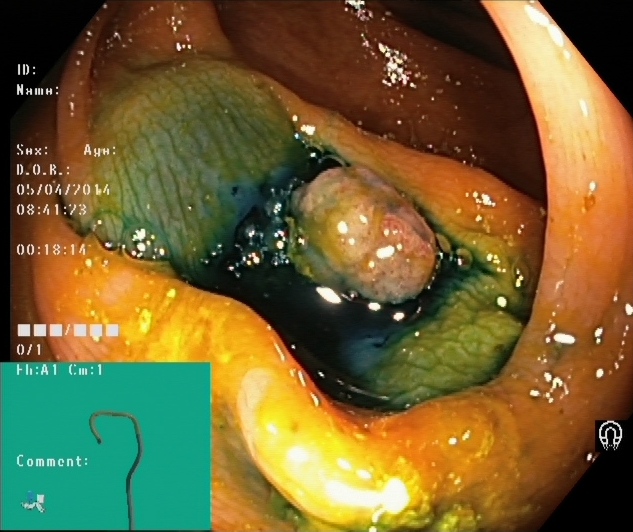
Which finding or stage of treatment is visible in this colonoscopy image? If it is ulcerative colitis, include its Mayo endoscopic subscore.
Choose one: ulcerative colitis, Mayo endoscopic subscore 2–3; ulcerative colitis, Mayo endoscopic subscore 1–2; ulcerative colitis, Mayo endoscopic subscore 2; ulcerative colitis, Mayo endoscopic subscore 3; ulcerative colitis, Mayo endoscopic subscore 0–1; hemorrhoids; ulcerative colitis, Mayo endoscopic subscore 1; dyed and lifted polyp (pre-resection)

dyed and lifted polyp (pre-resection)